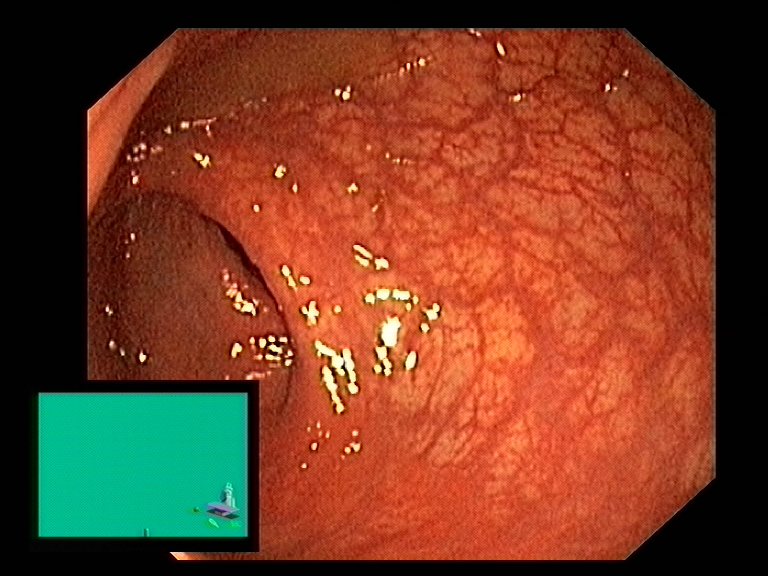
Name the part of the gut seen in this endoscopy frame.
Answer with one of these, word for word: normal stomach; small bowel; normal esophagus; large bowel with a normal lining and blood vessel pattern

large bowel with a normal lining and blood vessel pattern